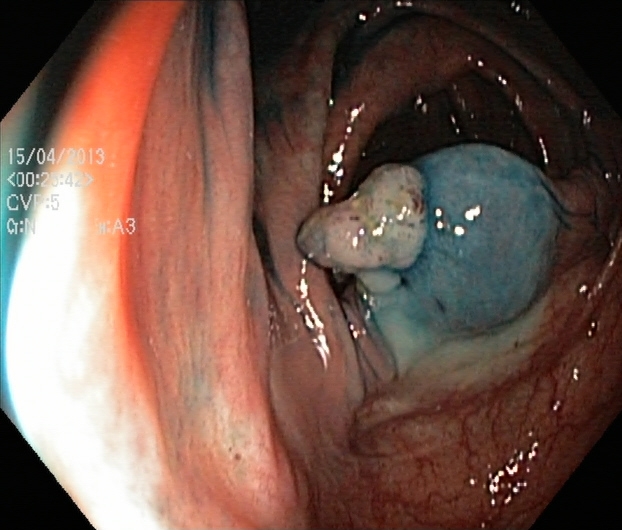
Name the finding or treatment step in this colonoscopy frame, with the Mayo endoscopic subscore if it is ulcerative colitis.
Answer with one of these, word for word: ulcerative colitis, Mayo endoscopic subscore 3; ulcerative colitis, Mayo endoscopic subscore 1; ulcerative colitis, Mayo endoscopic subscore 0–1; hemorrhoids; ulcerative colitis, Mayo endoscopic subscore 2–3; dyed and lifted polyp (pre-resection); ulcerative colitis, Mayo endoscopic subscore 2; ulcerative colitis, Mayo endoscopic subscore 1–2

dyed and lifted polyp (pre-resection)